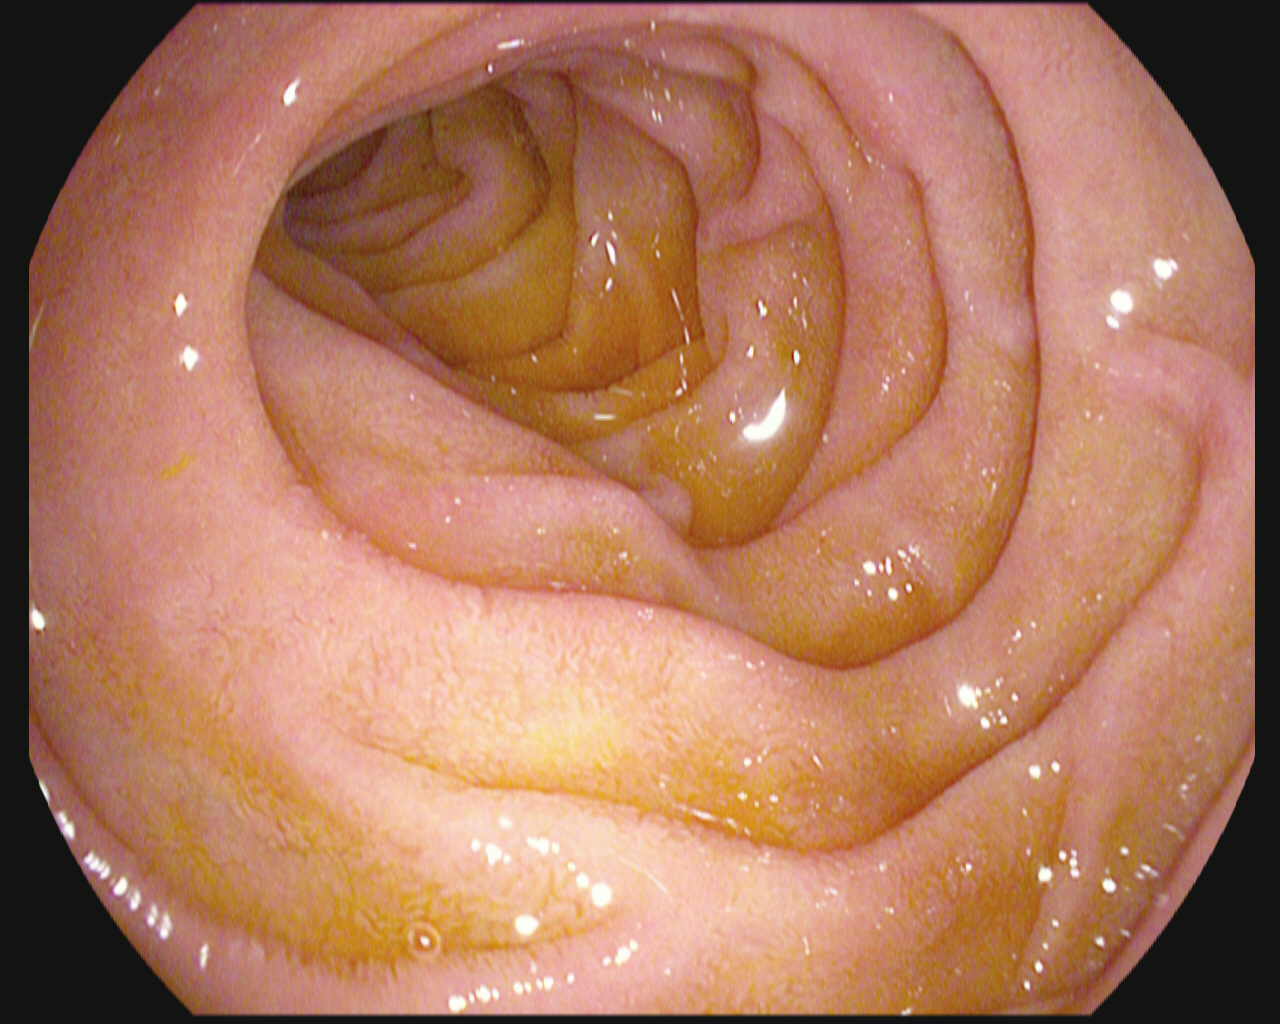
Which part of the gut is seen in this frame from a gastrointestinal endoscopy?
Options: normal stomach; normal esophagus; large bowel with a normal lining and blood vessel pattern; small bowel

small bowel